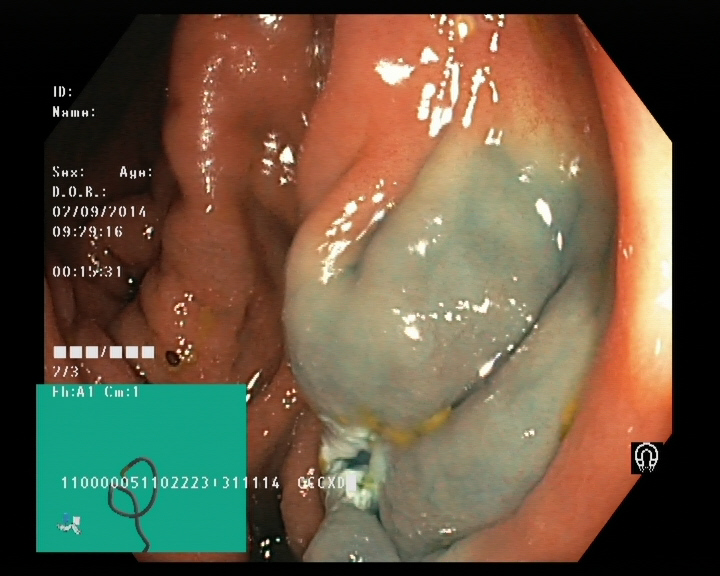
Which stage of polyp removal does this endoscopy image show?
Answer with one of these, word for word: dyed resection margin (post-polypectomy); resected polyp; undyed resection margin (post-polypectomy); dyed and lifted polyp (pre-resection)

dyed resection margin (post-polypectomy)